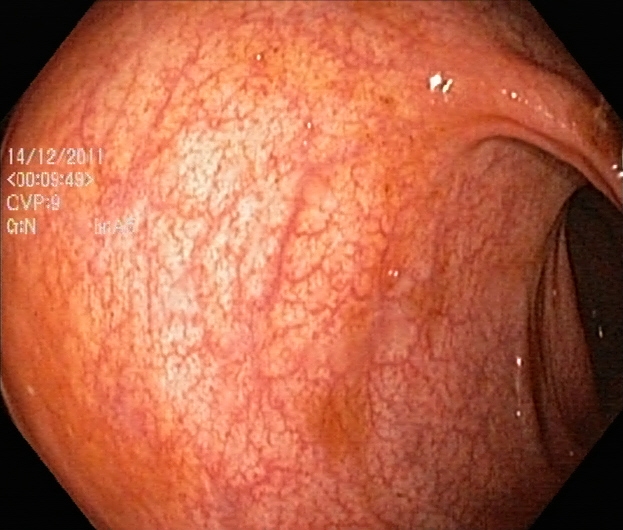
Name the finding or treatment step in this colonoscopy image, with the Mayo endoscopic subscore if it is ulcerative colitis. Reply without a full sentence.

ulcerative colitis, Mayo endoscopic subscore 0–1